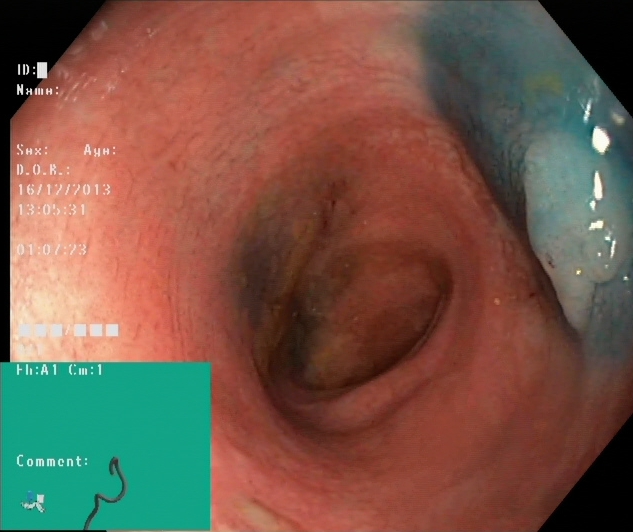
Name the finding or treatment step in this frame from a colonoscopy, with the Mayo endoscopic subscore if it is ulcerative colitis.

dyed and lifted polyp (pre-resection)